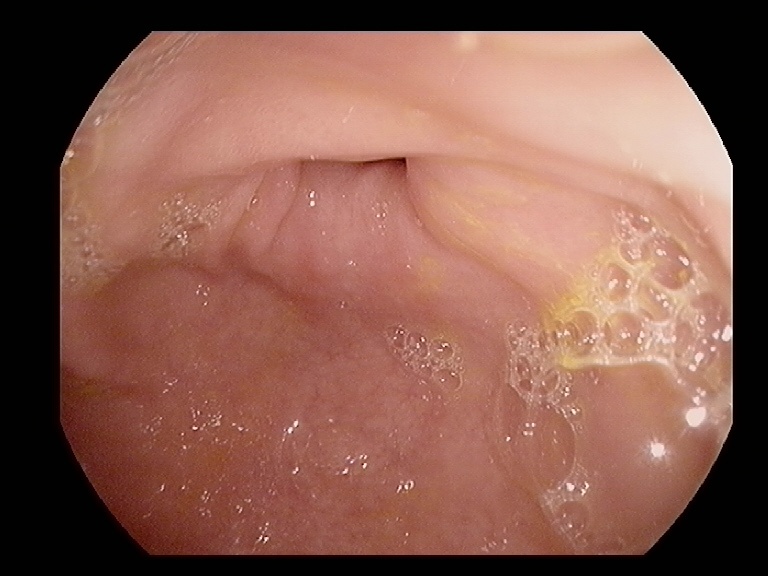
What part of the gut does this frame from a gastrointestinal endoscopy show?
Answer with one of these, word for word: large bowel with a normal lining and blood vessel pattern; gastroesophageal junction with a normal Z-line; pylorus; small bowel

pylorus